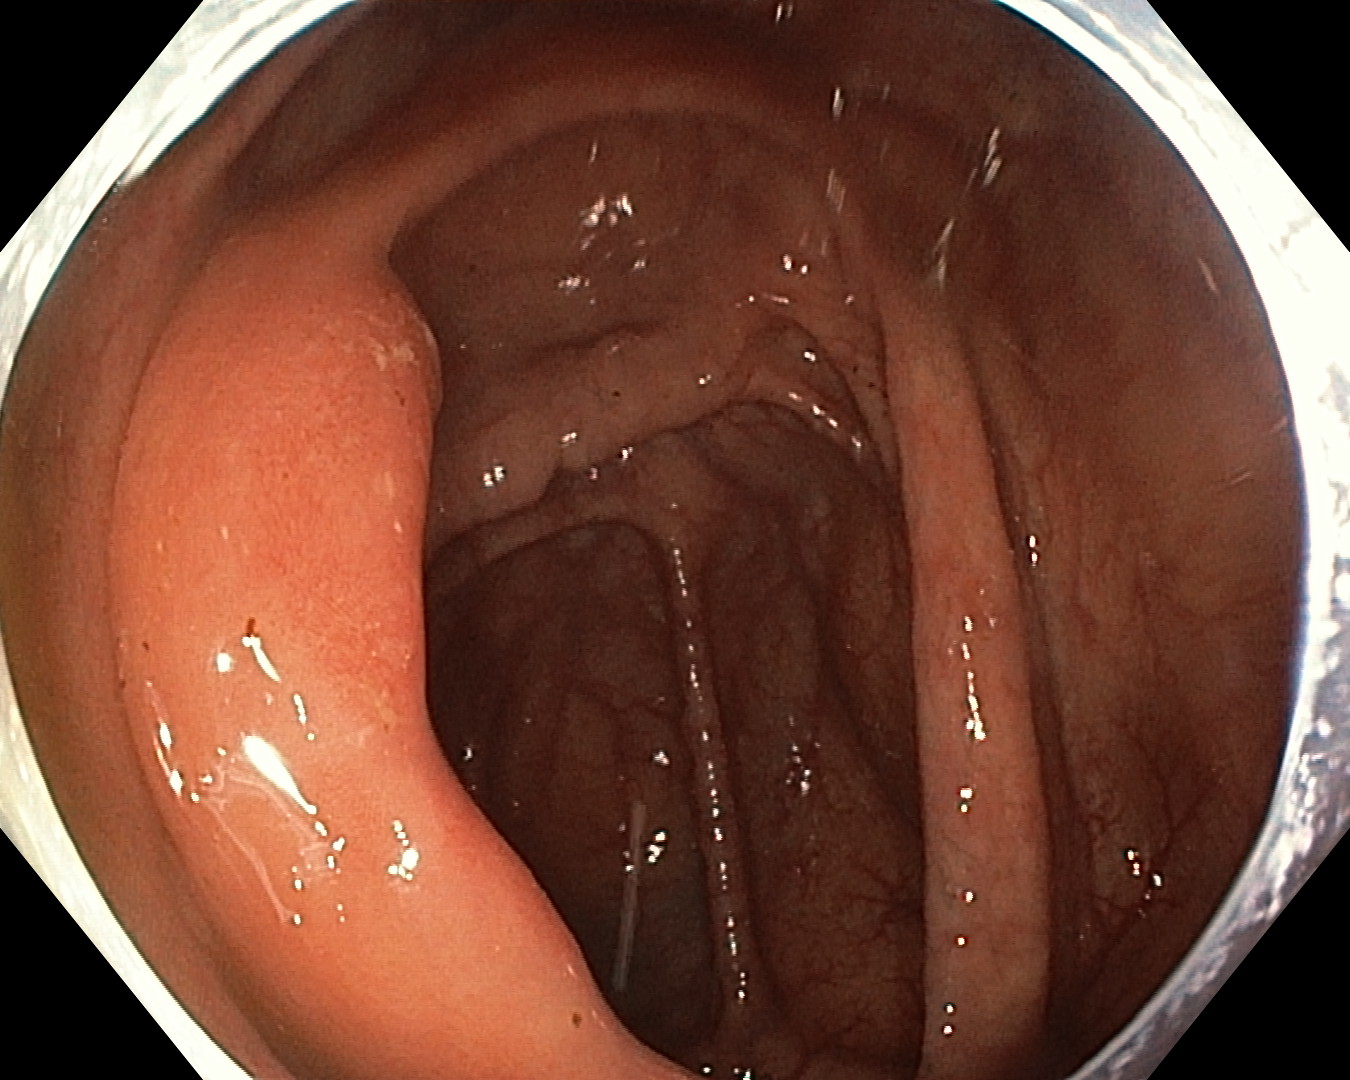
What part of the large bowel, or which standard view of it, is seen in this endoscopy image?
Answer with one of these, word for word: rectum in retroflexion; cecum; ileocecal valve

ileocecal valve